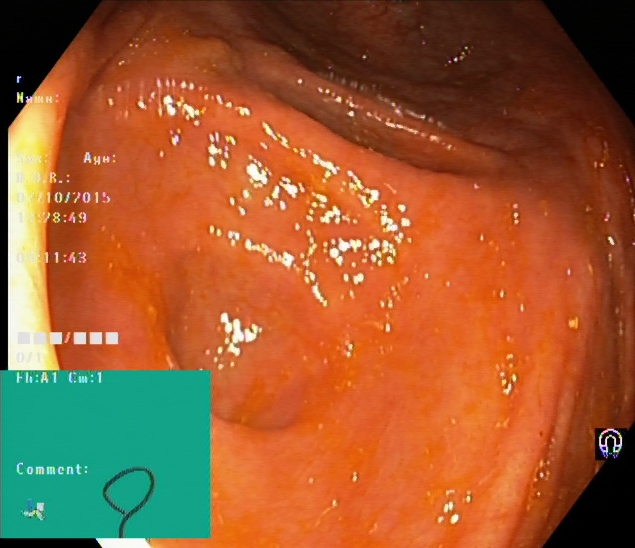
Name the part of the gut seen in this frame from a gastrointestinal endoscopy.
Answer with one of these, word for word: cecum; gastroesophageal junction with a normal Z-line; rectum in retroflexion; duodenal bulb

cecum